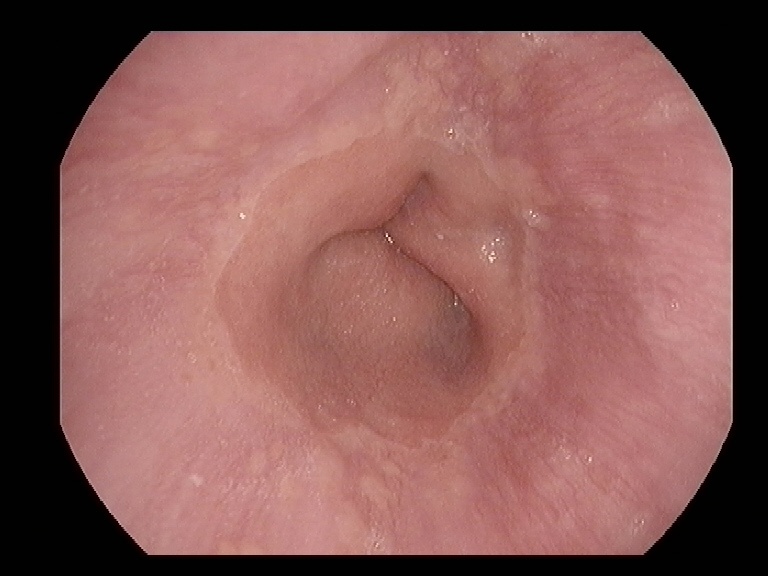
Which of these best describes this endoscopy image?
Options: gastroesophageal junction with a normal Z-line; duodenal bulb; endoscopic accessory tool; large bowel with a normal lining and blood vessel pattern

gastroesophageal junction with a normal Z-line